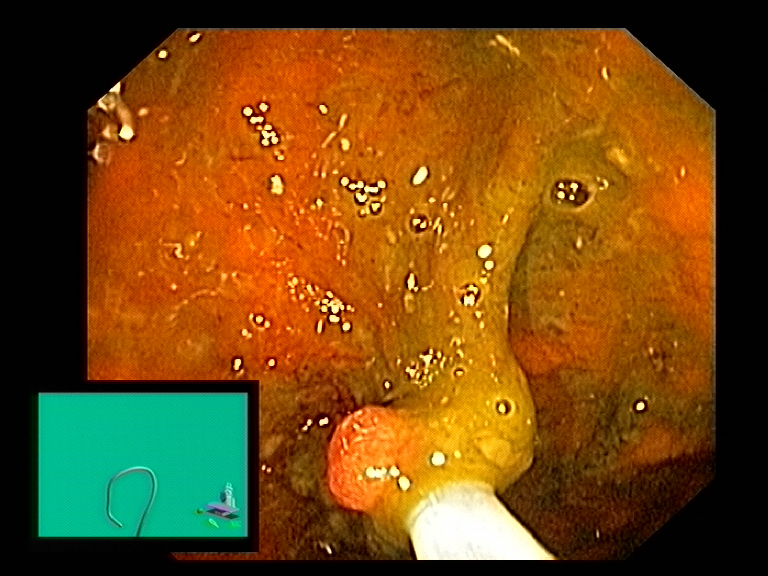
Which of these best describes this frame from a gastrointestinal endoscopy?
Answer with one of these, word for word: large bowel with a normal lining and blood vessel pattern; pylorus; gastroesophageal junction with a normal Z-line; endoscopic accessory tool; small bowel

endoscopic accessory tool